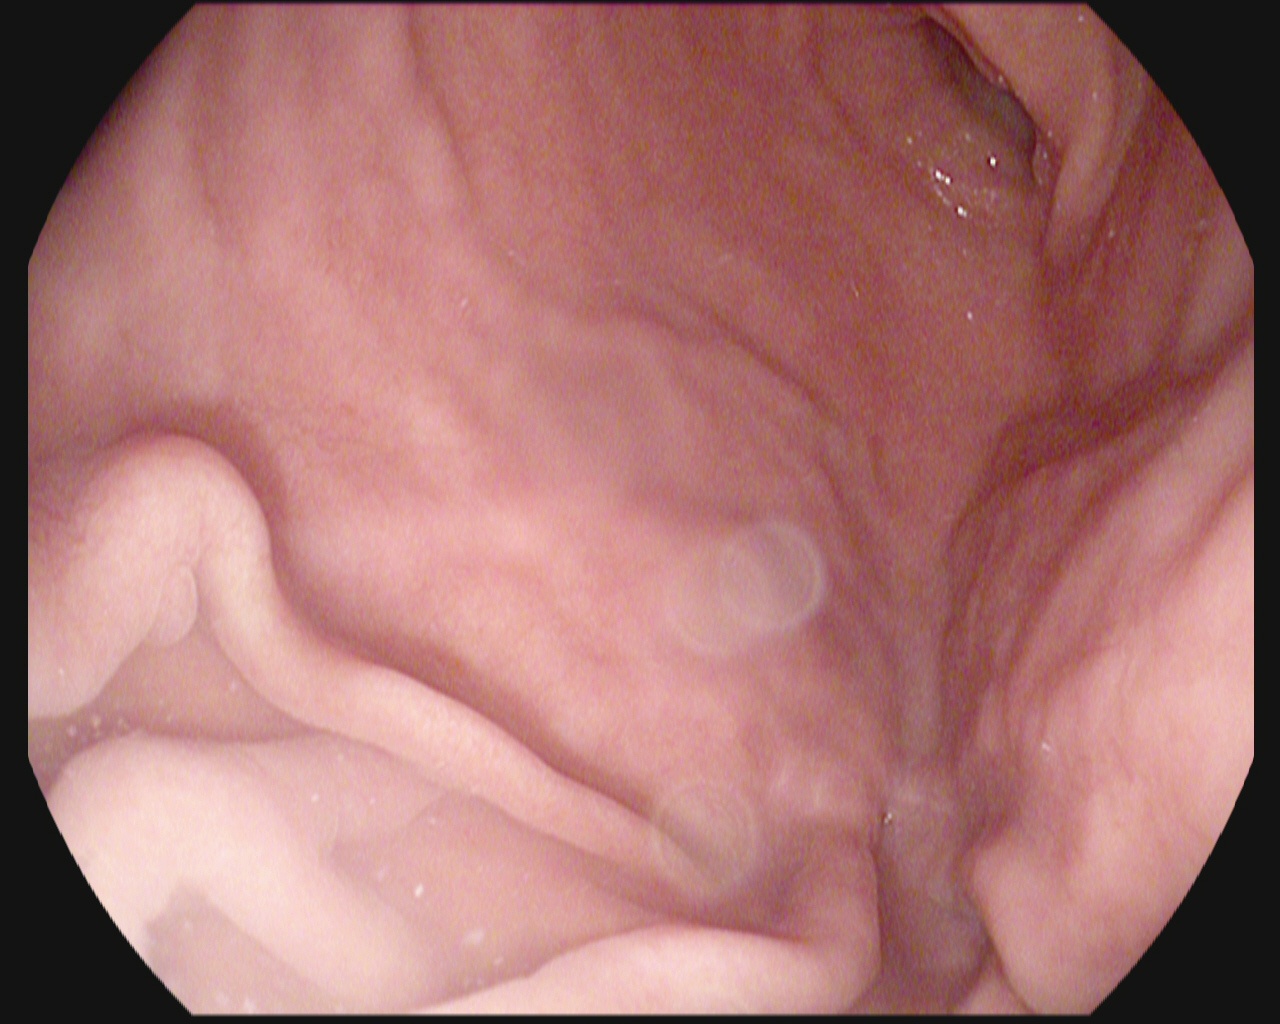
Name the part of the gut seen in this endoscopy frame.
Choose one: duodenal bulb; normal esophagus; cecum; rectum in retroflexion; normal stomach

normal stomach